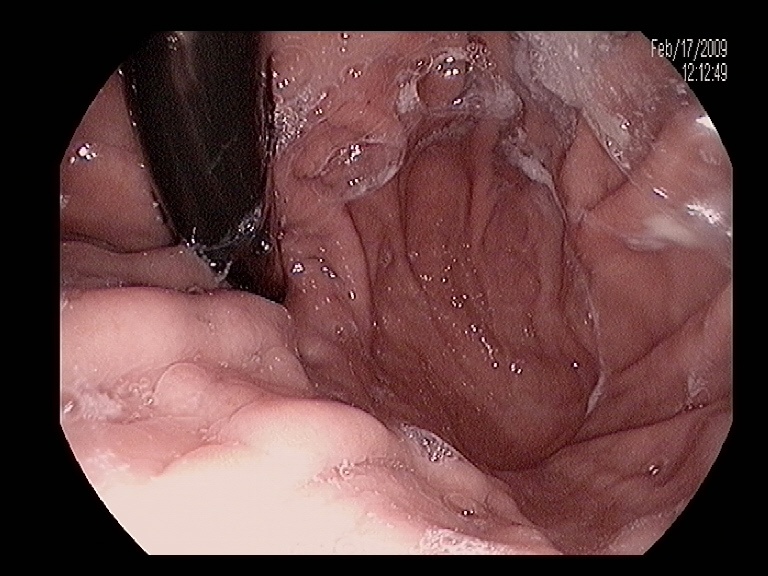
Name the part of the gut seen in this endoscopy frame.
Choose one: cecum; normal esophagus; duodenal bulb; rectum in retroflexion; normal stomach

normal stomach